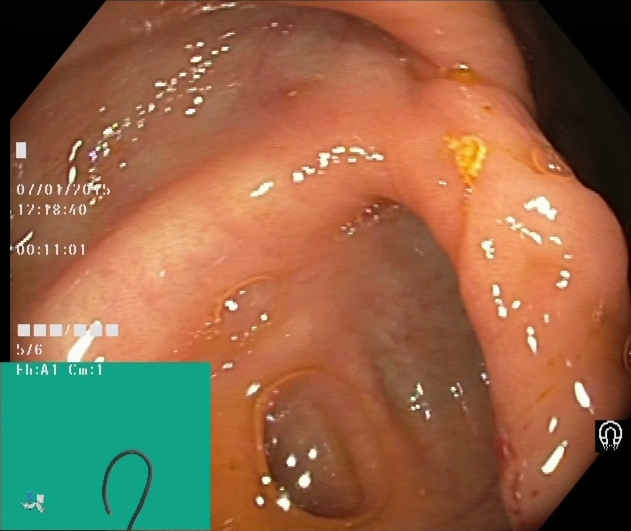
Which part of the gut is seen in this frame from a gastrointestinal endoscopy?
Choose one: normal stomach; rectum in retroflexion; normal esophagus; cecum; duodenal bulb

cecum